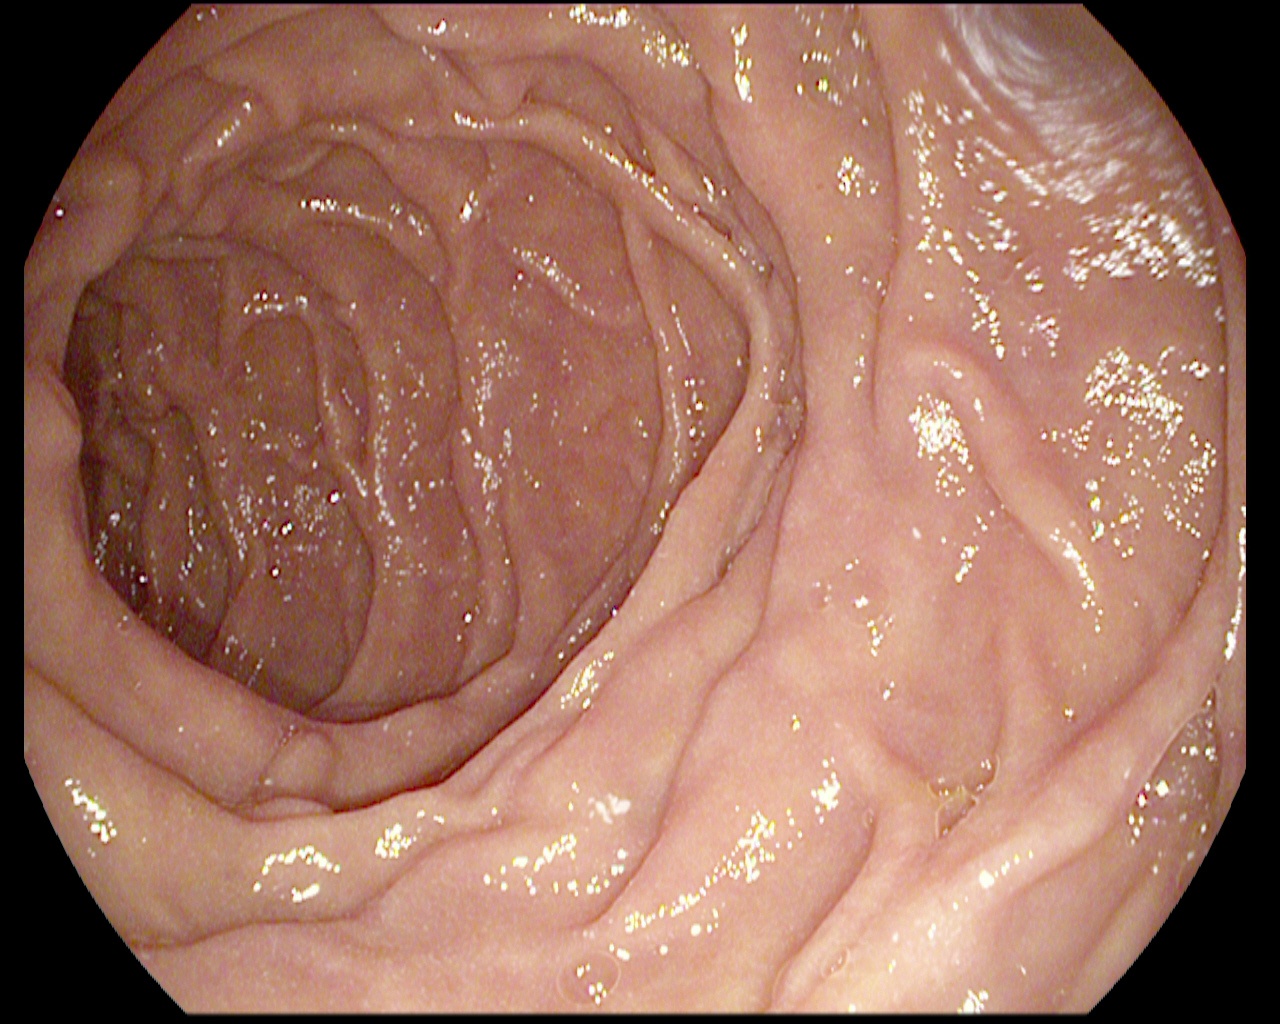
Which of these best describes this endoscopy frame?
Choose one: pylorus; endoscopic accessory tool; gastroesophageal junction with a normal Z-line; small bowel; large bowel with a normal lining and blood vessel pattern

small bowel